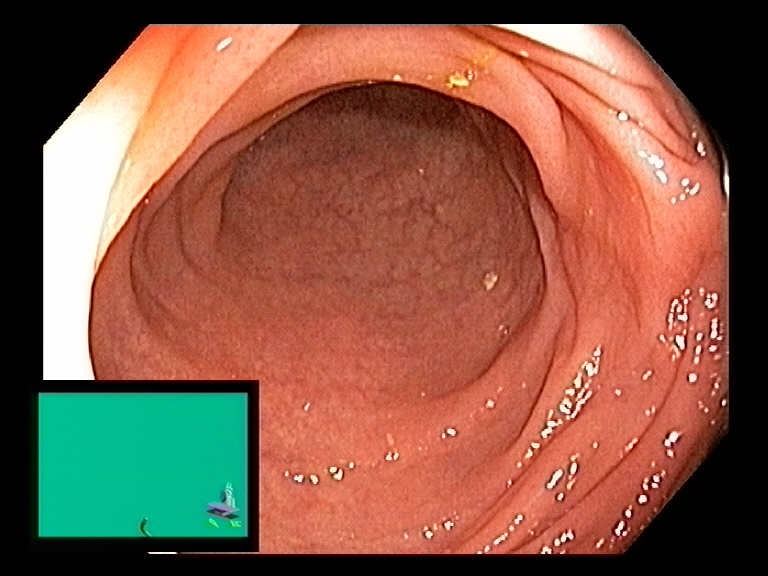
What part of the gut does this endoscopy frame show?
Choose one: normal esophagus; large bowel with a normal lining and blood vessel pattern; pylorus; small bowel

large bowel with a normal lining and blood vessel pattern